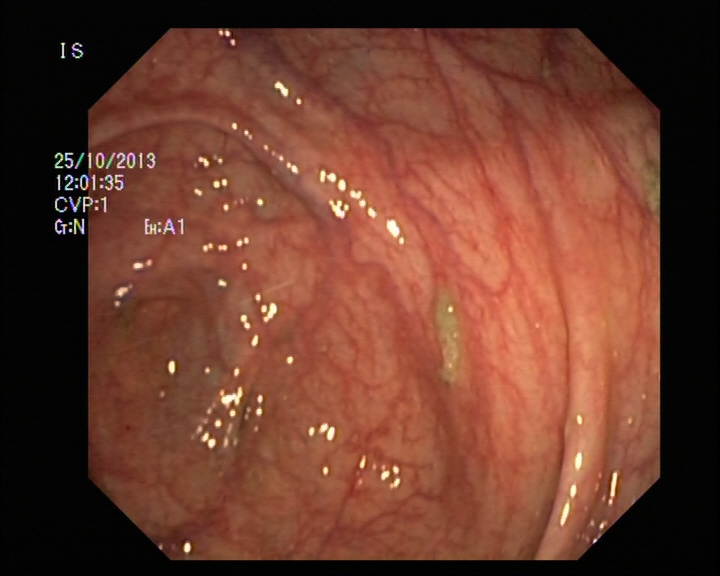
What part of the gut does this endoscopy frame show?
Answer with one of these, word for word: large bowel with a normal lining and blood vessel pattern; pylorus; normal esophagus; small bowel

large bowel with a normal lining and blood vessel pattern